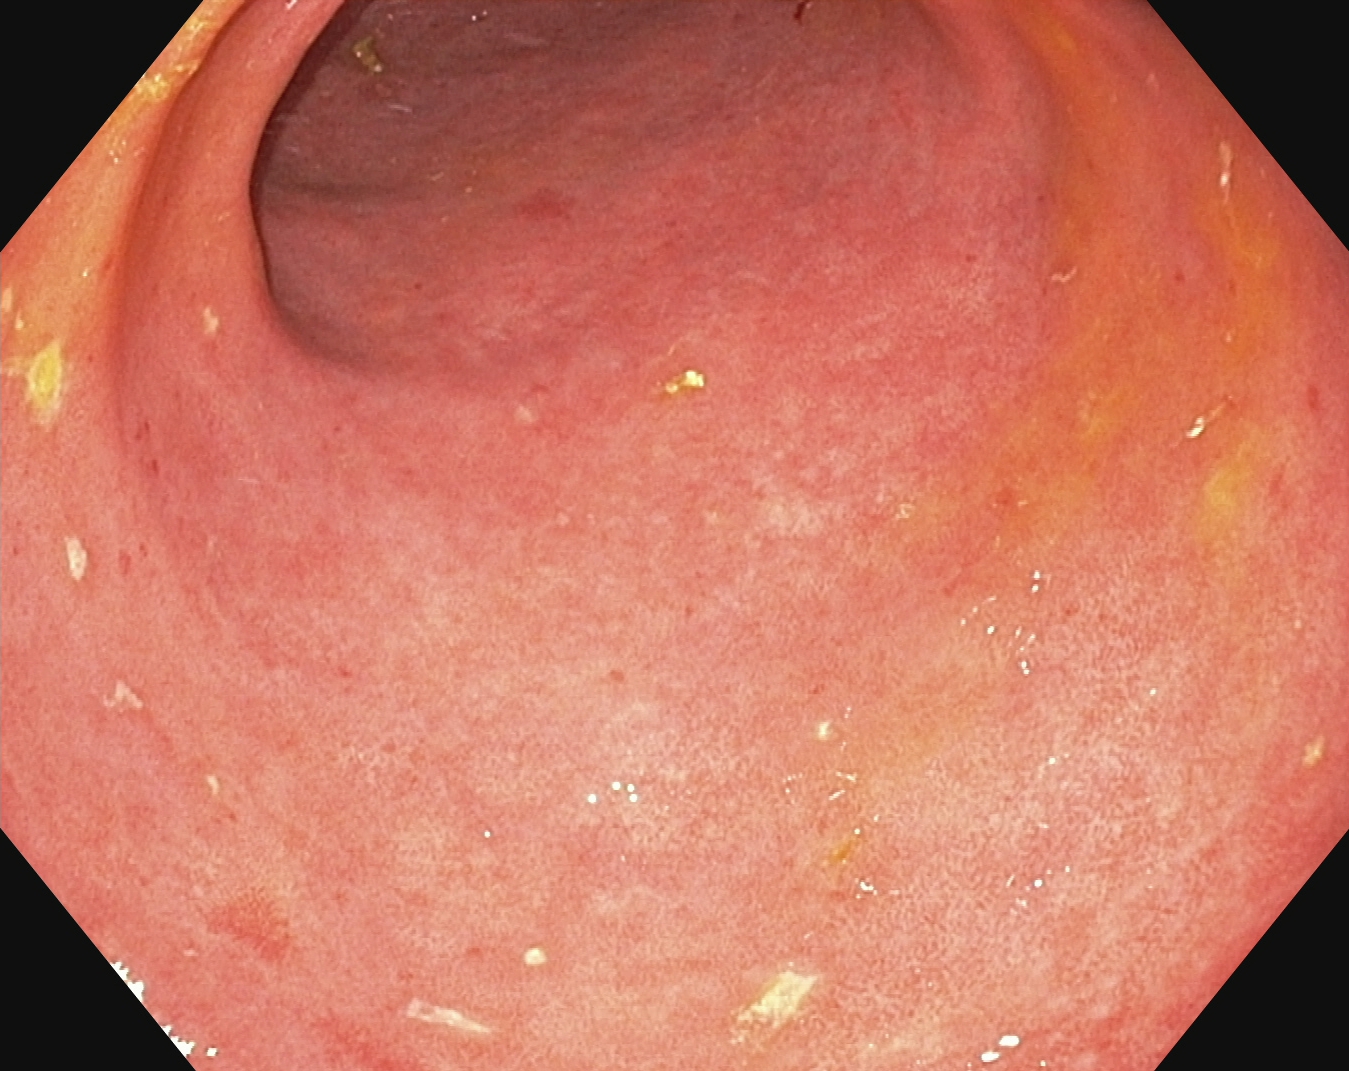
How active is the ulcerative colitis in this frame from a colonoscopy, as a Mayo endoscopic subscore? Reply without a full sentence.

ulcerative colitis, Mayo endoscopic subscore 1–2